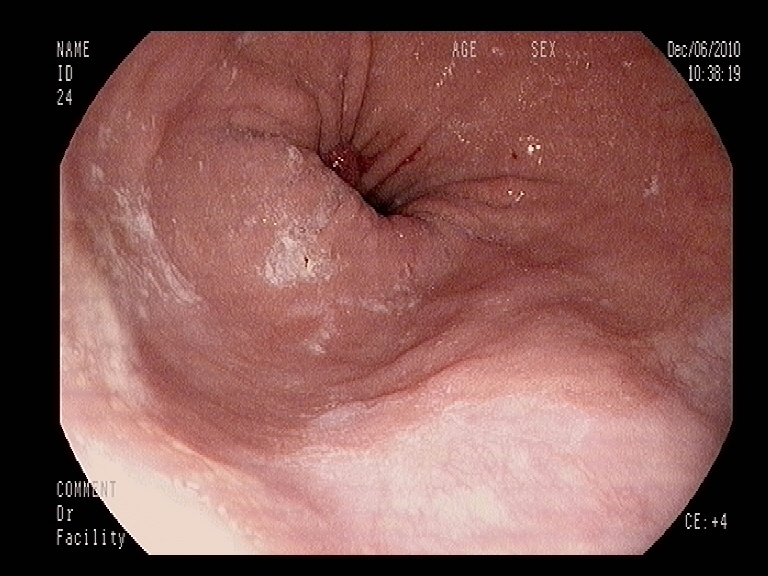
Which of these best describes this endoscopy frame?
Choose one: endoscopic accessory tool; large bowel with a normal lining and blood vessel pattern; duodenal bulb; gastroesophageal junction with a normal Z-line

gastroesophageal junction with a normal Z-line